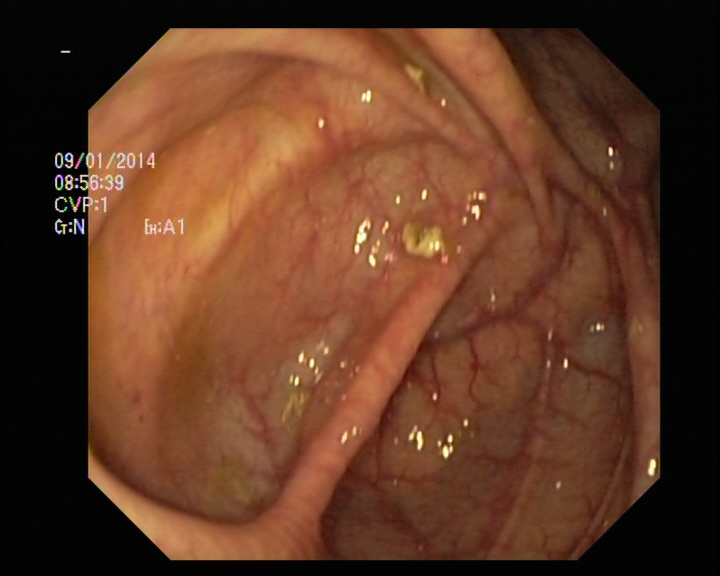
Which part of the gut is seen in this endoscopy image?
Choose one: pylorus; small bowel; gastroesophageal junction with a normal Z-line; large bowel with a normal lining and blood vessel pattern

large bowel with a normal lining and blood vessel pattern